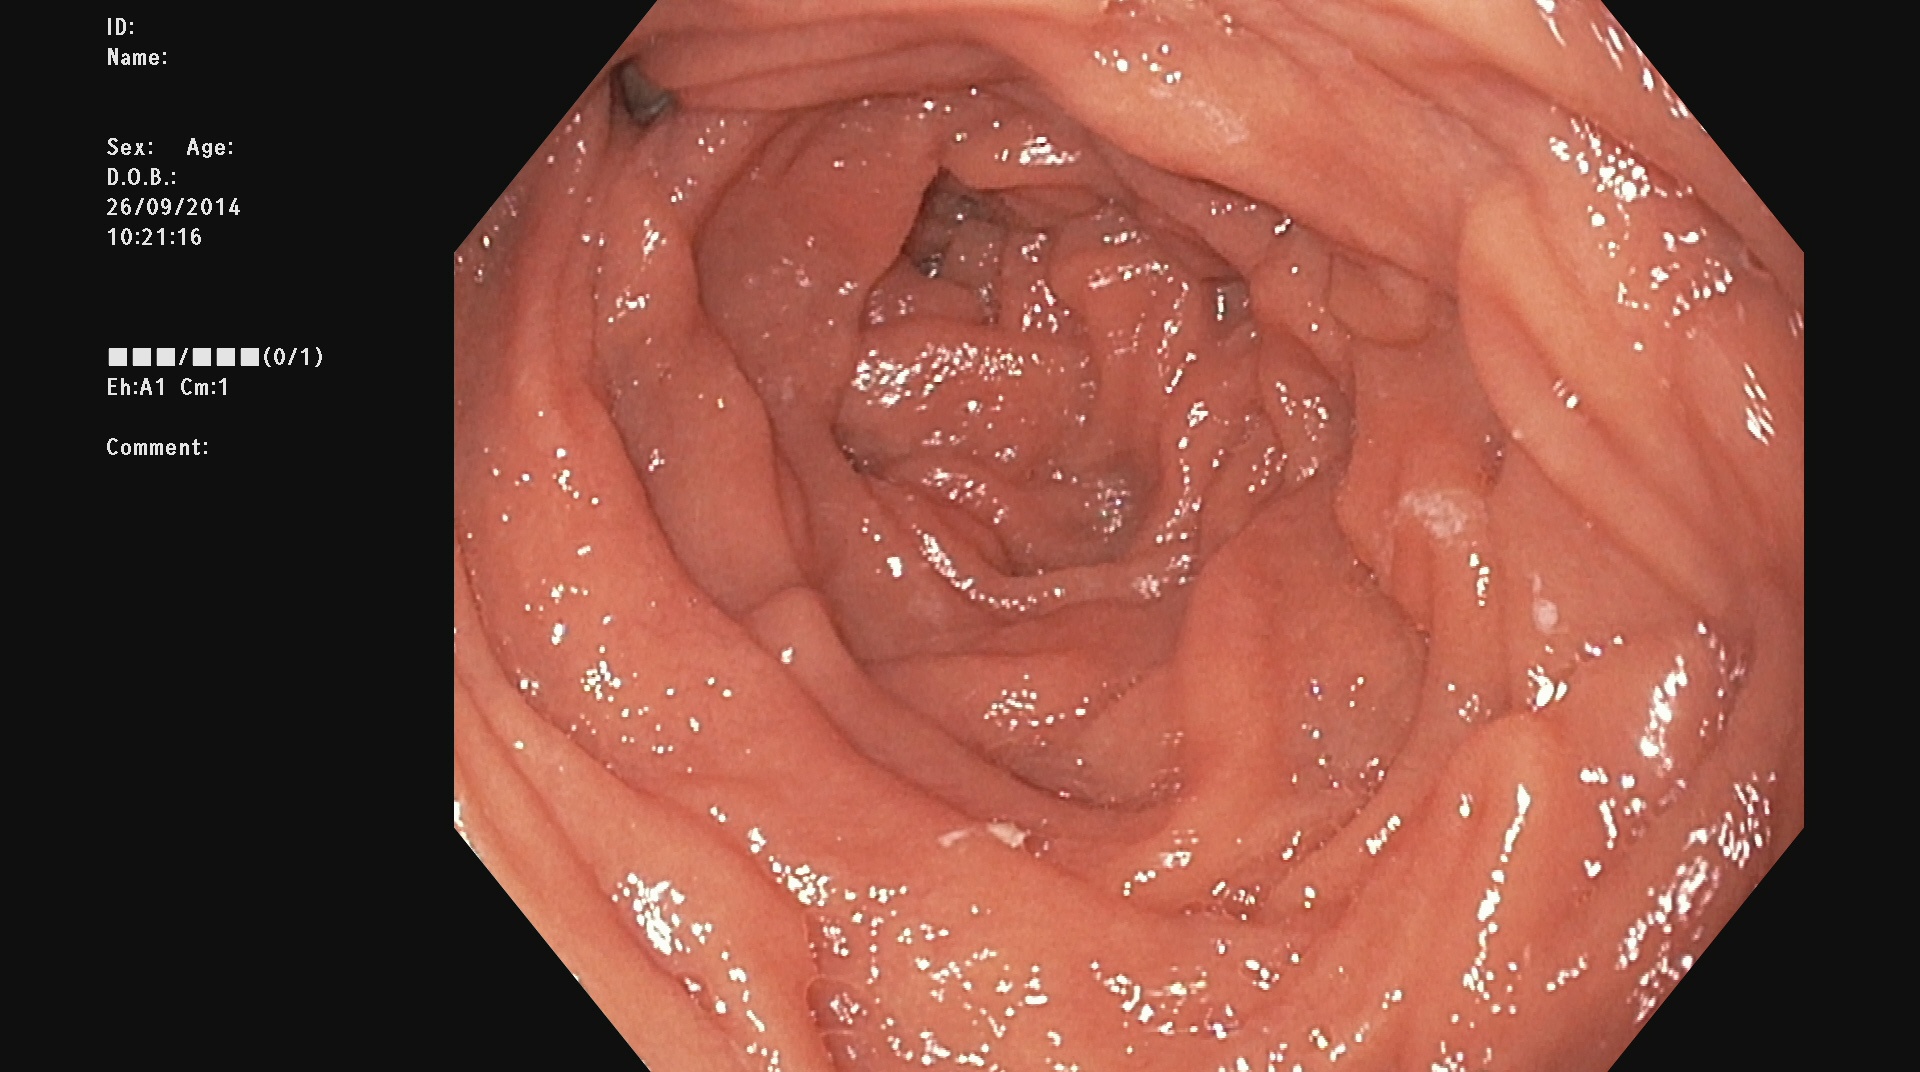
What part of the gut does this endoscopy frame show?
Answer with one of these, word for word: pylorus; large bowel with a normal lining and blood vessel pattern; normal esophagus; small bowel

small bowel